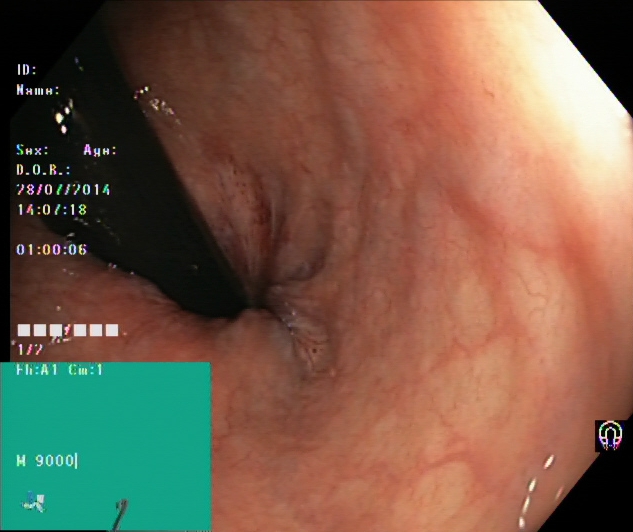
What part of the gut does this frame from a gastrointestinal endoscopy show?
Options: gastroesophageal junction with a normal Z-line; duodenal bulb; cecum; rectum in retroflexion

rectum in retroflexion